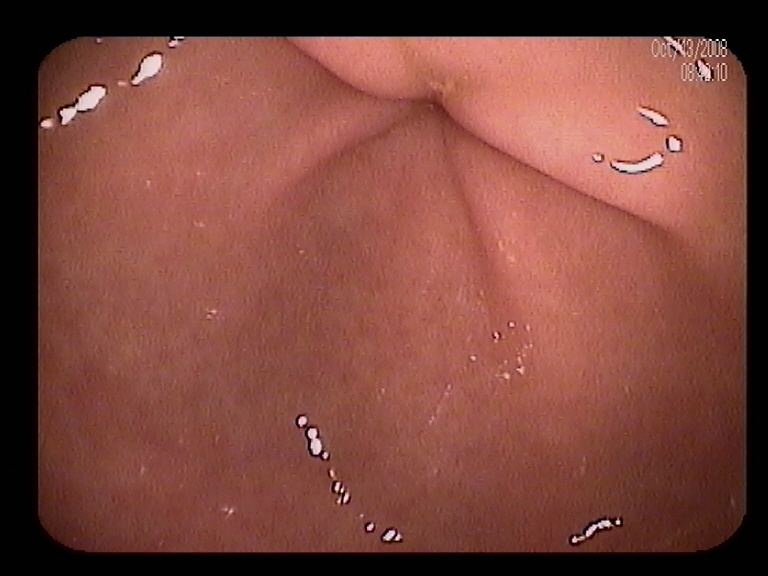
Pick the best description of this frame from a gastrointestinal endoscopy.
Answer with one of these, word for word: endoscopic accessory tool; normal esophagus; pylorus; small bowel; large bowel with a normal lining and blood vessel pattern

pylorus